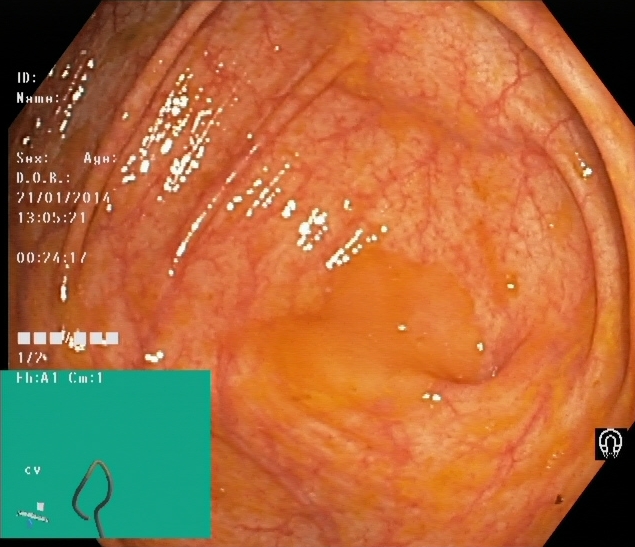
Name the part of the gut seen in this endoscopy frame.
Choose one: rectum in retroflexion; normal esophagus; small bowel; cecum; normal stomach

cecum